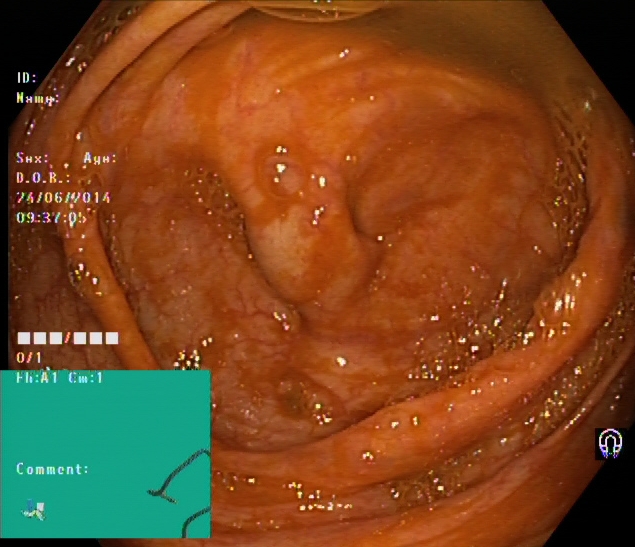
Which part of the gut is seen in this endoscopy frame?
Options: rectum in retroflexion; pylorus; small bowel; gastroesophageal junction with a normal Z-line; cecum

cecum